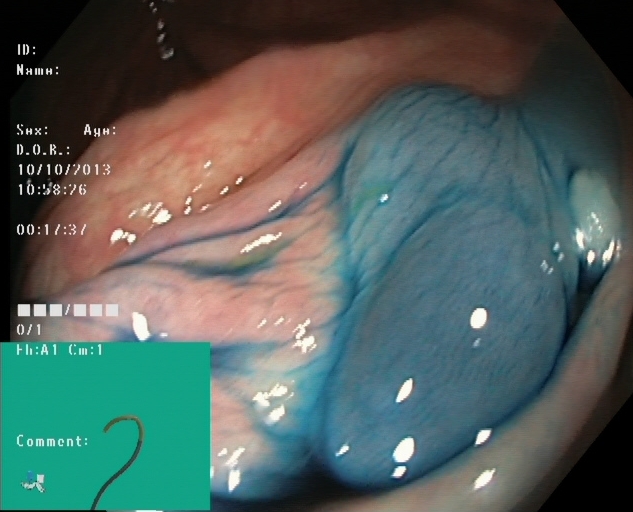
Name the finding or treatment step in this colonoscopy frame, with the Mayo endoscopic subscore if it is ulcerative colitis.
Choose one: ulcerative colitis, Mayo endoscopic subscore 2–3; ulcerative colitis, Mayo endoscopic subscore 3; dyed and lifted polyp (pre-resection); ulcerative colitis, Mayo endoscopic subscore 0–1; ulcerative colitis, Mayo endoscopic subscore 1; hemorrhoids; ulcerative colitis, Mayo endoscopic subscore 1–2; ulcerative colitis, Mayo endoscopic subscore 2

dyed and lifted polyp (pre-resection)